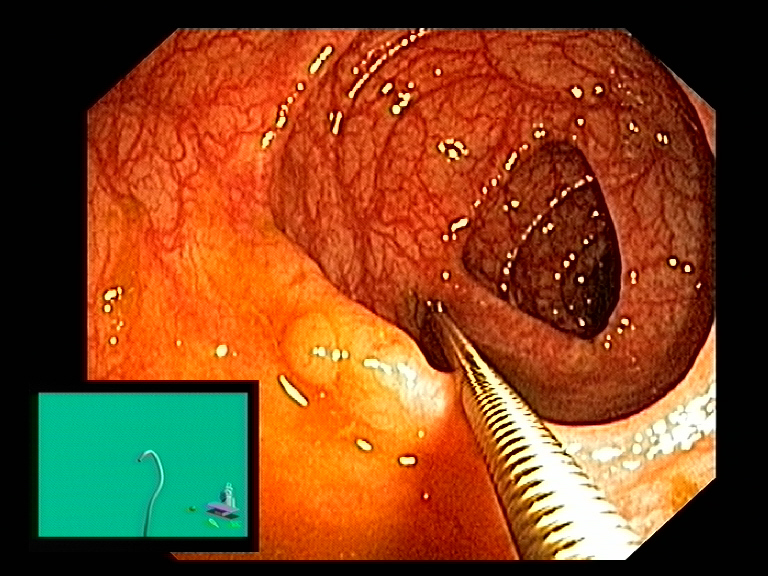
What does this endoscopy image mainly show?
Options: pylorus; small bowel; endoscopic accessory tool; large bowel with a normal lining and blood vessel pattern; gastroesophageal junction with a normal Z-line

endoscopic accessory tool